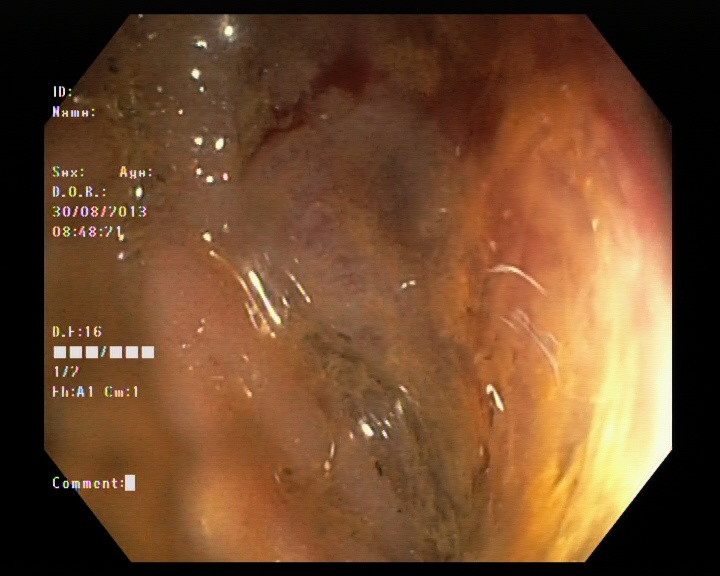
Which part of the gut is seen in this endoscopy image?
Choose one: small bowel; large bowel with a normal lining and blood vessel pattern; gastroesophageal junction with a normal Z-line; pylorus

large bowel with a normal lining and blood vessel pattern